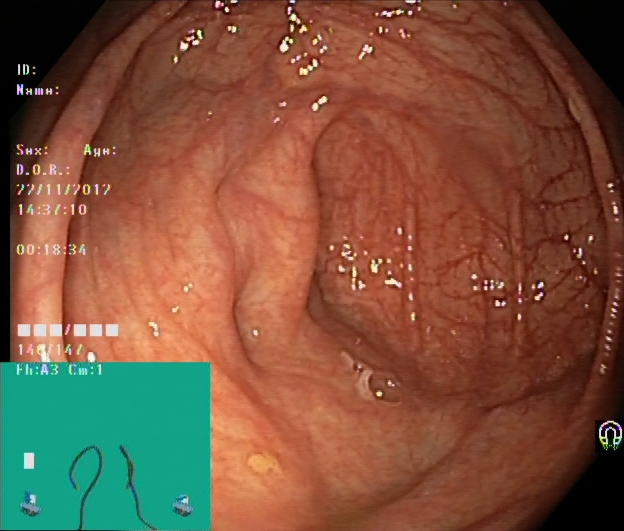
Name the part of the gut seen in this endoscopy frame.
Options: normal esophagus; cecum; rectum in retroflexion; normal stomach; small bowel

cecum